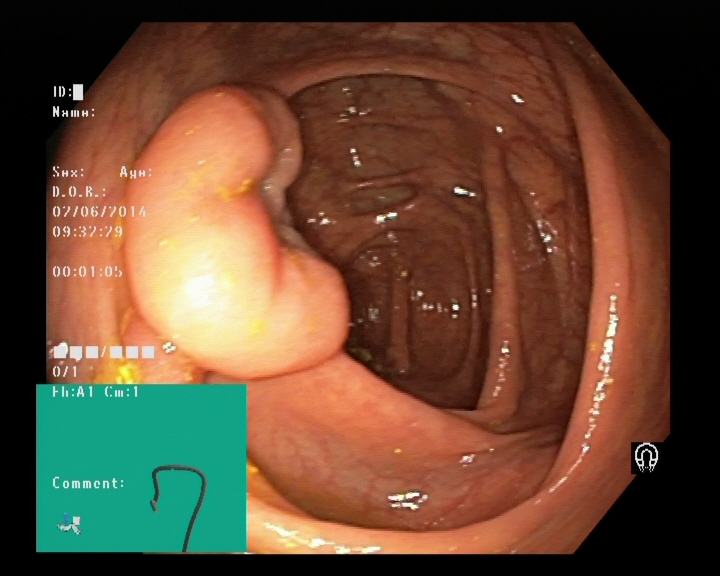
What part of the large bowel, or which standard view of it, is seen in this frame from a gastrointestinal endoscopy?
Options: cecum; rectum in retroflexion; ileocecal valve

ileocecal valve